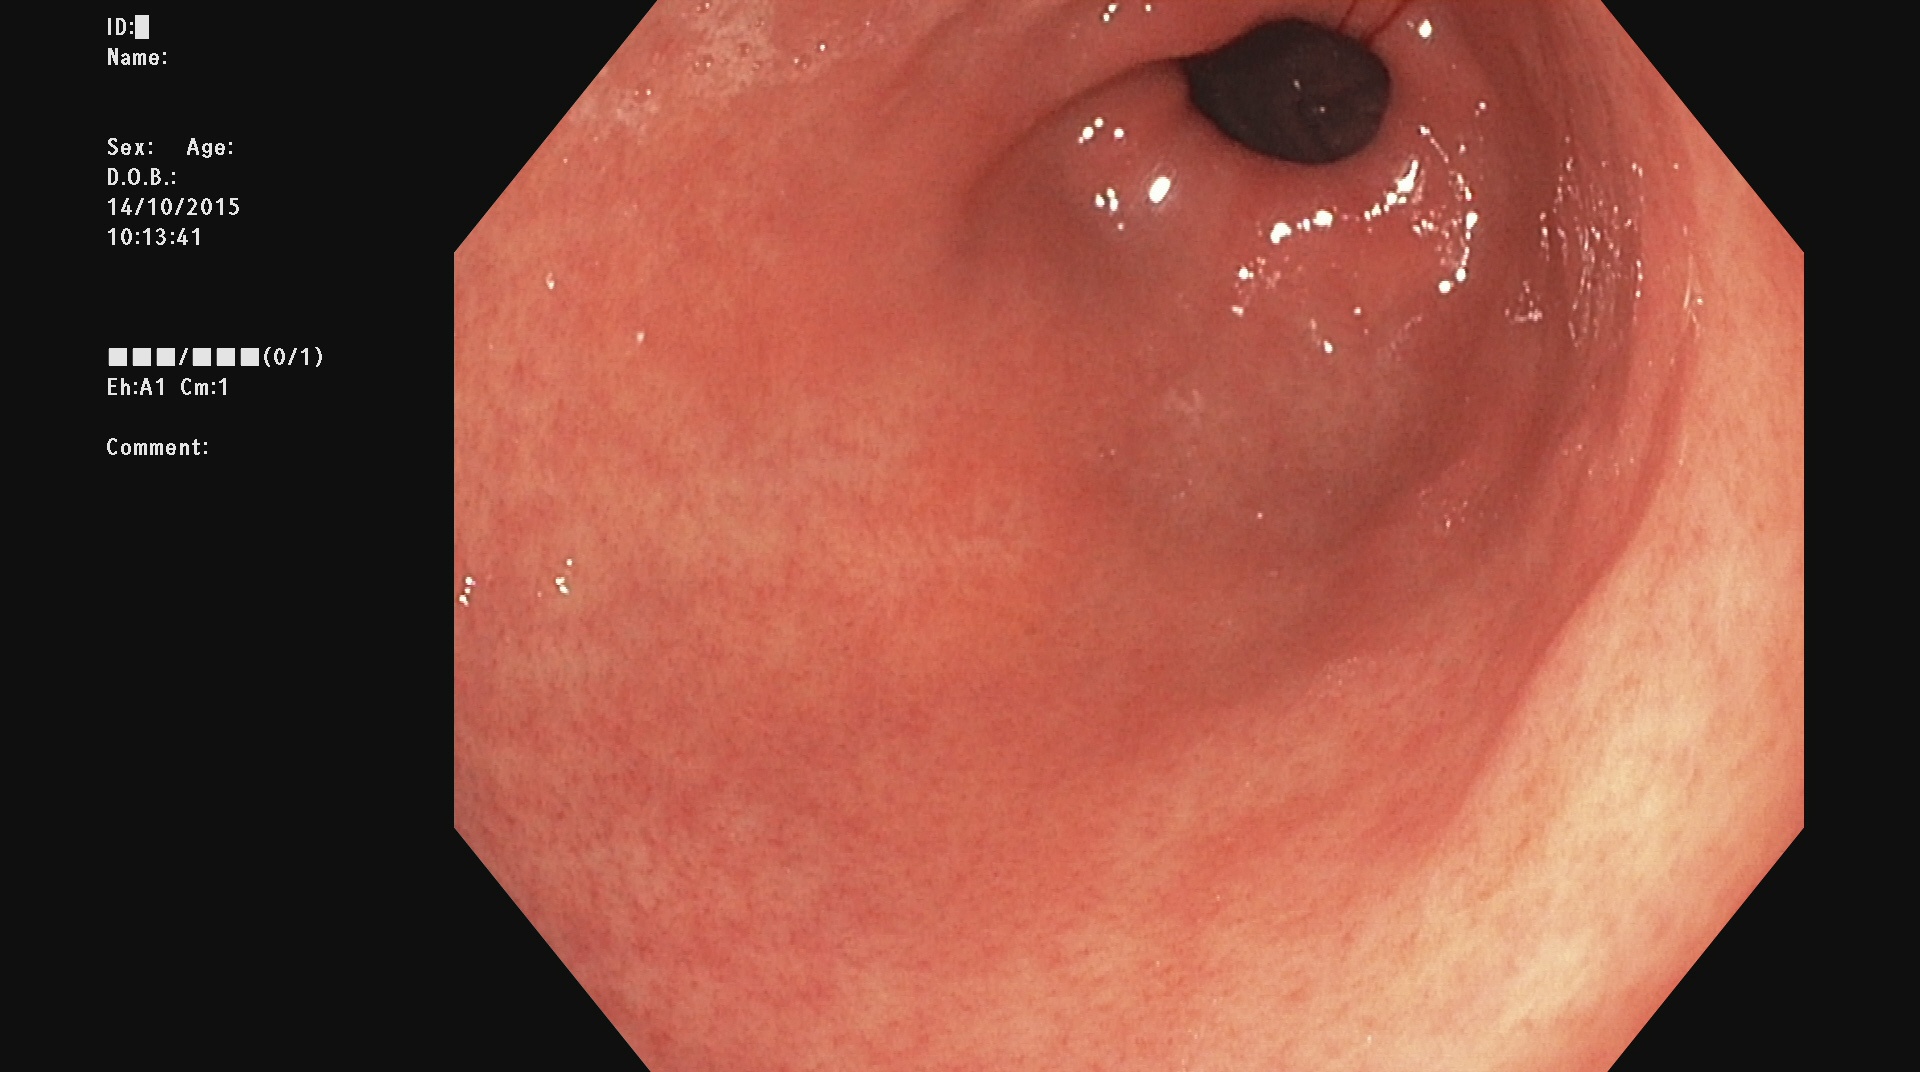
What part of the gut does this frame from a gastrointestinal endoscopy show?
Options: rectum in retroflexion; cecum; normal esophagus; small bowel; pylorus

pylorus